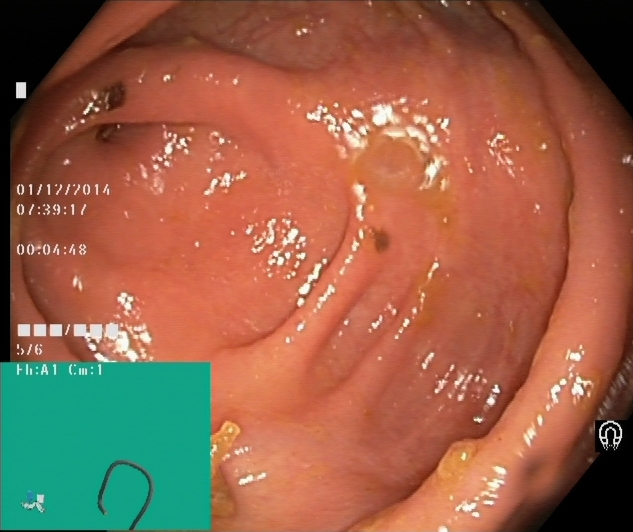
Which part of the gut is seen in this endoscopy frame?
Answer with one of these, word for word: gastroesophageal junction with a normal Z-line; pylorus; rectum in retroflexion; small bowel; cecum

cecum